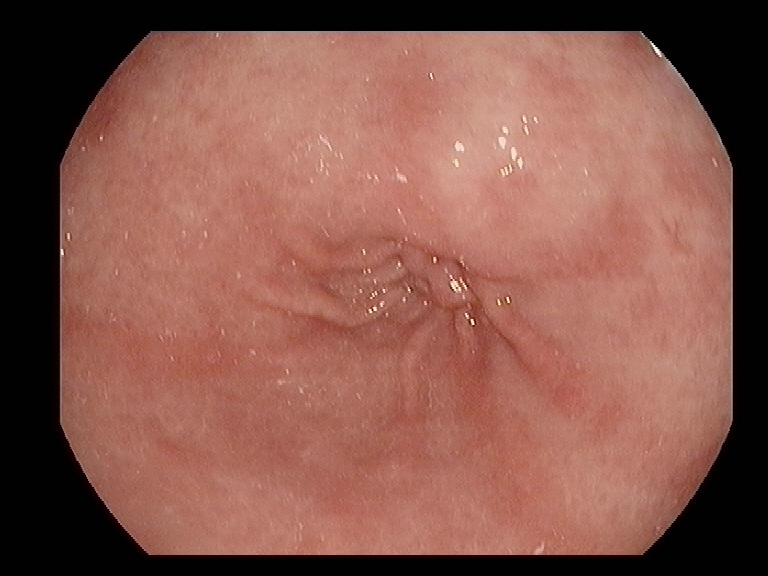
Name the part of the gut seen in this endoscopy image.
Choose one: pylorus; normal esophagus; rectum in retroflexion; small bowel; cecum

pylorus